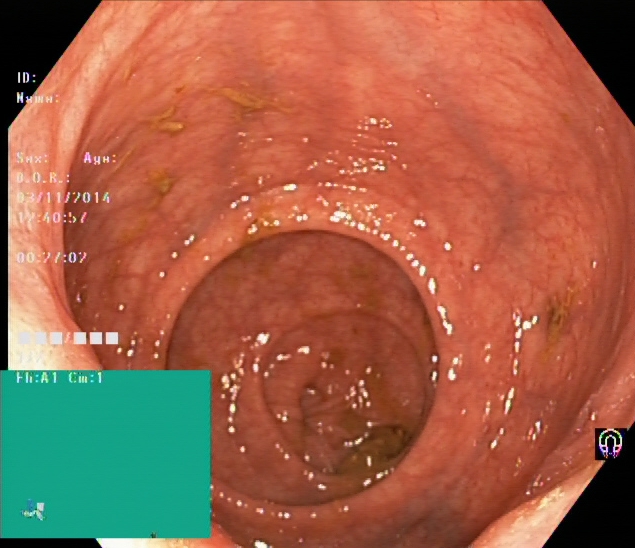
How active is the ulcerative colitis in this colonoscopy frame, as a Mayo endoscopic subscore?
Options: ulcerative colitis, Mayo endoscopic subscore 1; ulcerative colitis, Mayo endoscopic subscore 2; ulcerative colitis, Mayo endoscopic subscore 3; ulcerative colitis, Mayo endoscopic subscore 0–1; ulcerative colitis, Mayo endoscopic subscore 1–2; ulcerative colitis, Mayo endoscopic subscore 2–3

ulcerative colitis, Mayo endoscopic subscore 1